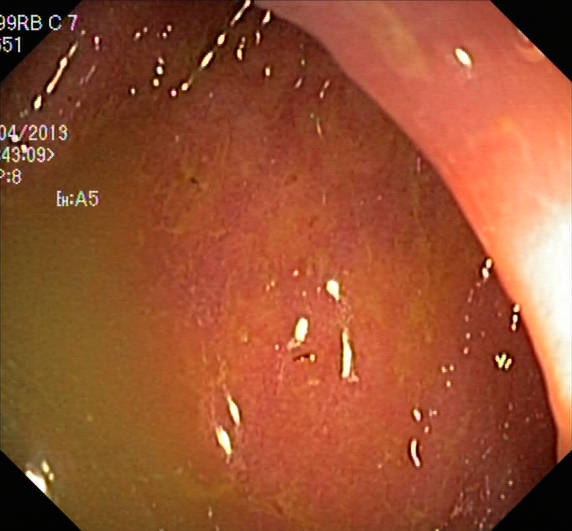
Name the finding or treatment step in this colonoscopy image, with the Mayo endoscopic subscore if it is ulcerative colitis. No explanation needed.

ulcerative colitis, Mayo endoscopic subscore 2